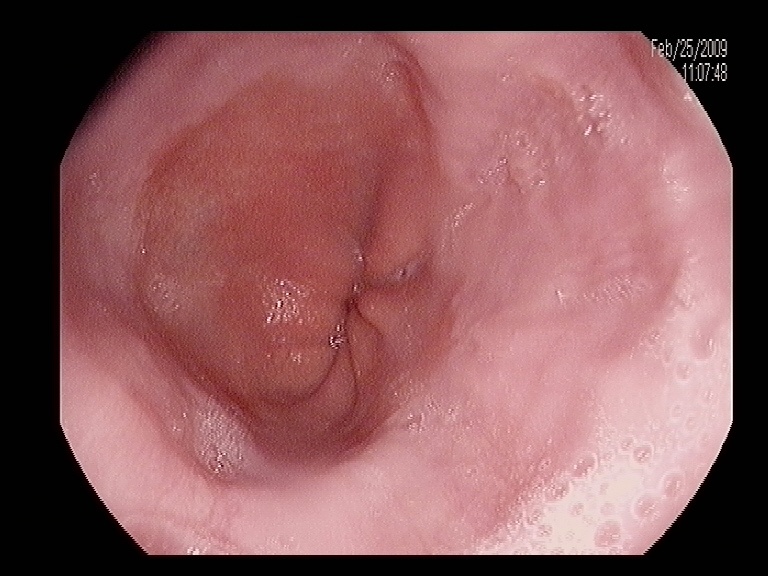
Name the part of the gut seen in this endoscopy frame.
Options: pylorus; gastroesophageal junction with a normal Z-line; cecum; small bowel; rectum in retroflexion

gastroesophageal junction with a normal Z-line